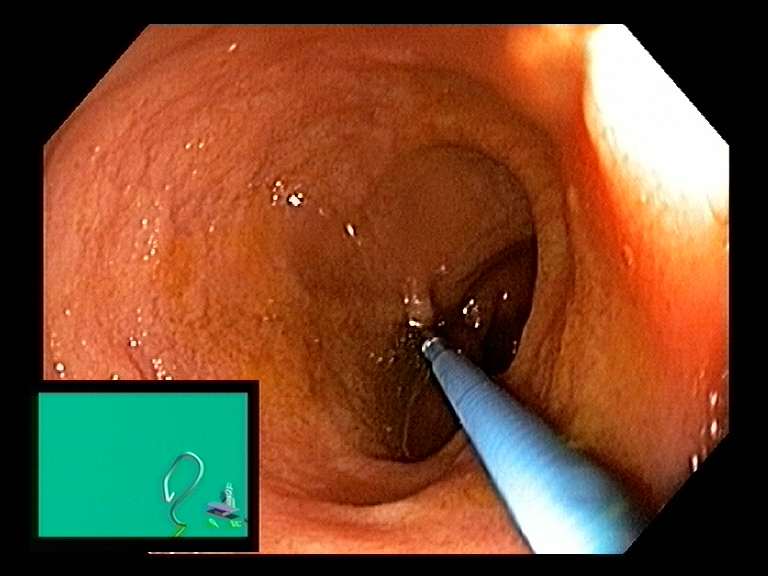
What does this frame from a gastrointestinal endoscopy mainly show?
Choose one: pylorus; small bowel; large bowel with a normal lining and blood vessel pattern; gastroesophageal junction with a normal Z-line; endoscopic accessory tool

endoscopic accessory tool